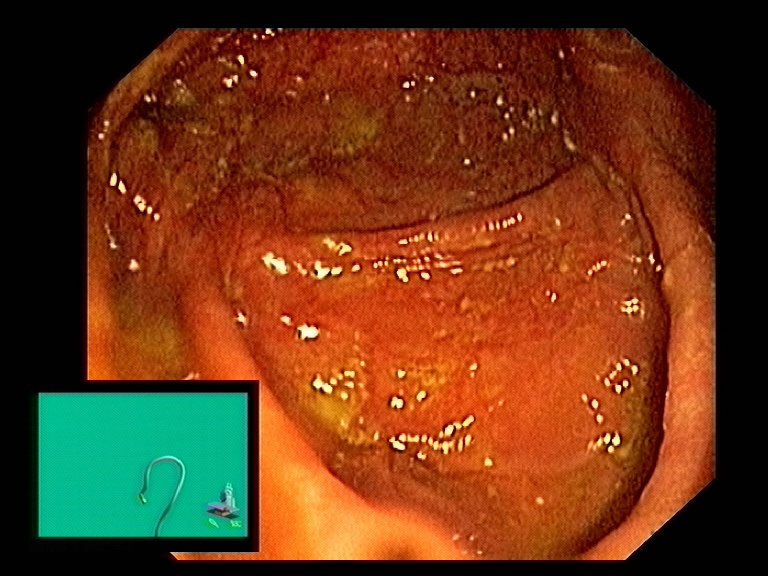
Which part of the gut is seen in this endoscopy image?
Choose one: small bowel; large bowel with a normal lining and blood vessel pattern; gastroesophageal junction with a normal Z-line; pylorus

large bowel with a normal lining and blood vessel pattern